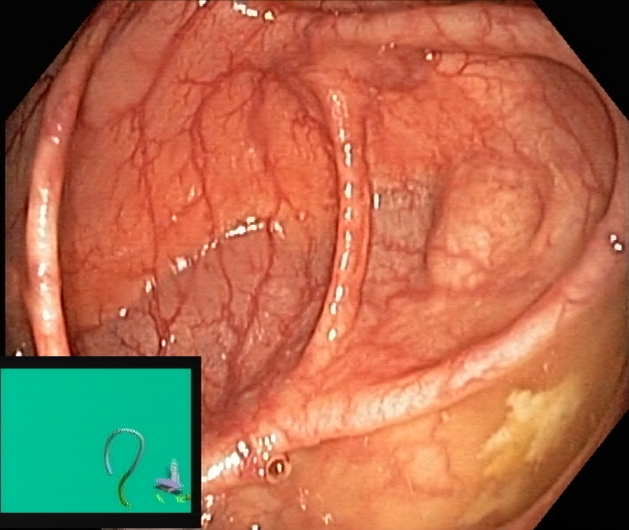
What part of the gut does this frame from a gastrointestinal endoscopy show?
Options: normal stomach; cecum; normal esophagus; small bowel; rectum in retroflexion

cecum